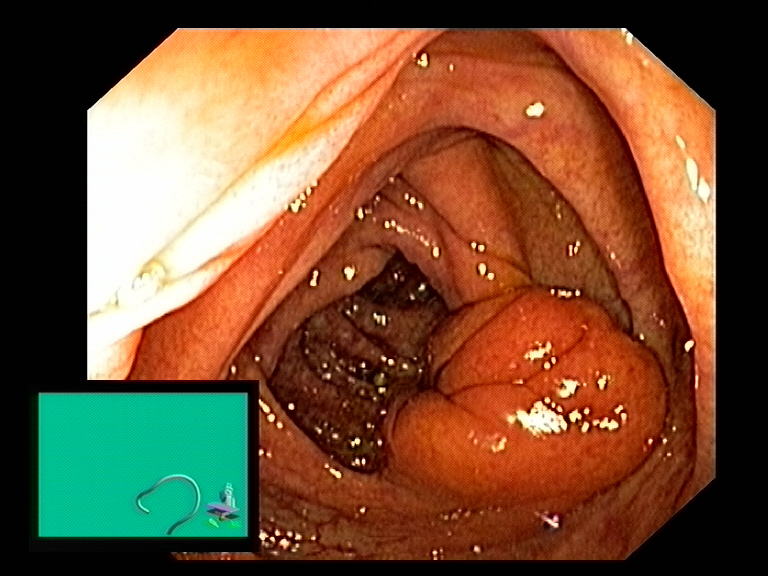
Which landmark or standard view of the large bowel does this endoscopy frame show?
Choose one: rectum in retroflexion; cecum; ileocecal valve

ileocecal valve